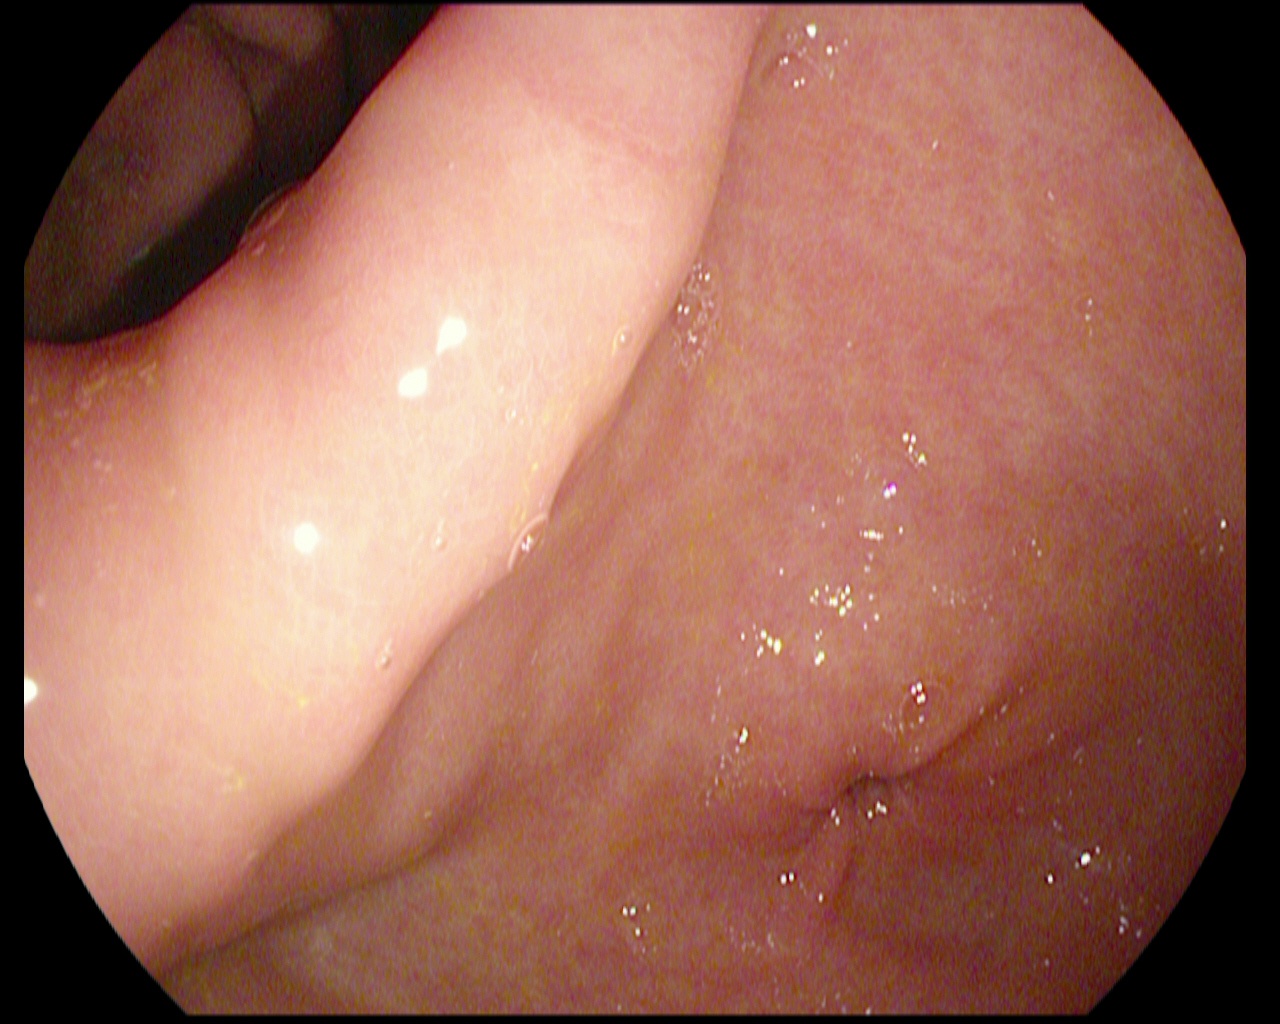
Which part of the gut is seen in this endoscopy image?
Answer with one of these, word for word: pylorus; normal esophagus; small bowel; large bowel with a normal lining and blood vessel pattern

pylorus